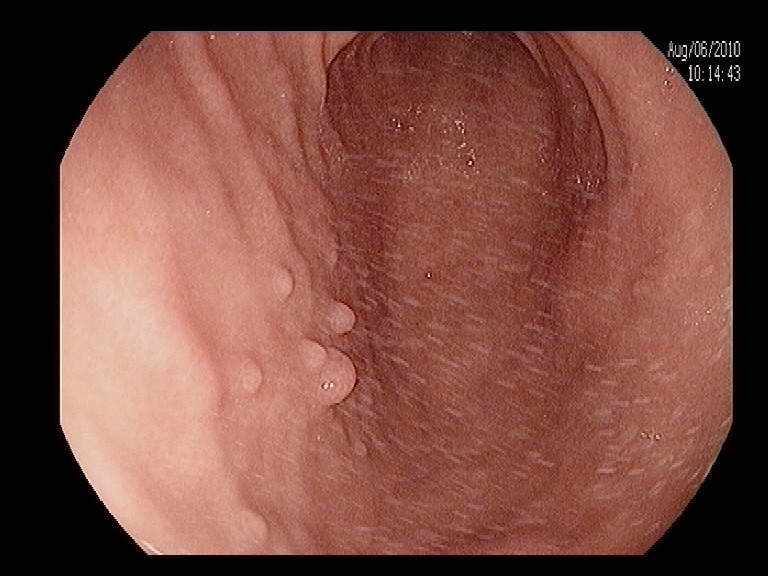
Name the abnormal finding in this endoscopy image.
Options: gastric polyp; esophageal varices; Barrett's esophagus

gastric polyp